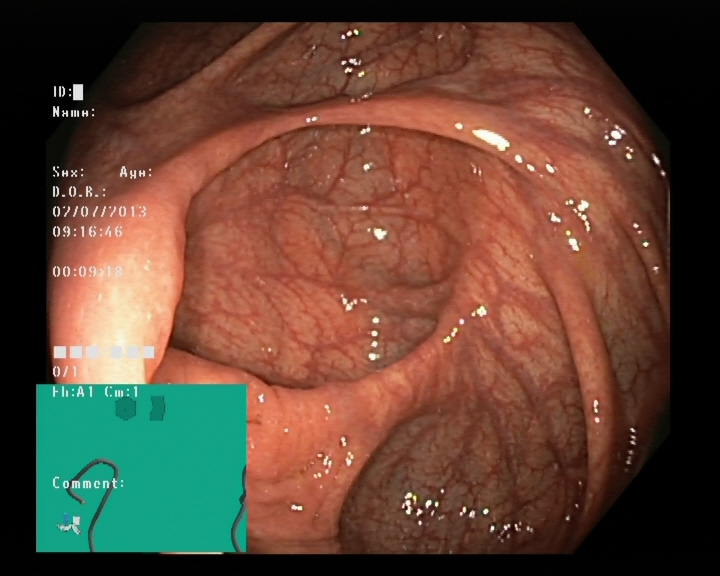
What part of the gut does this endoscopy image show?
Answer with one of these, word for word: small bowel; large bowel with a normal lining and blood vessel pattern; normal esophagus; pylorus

large bowel with a normal lining and blood vessel pattern